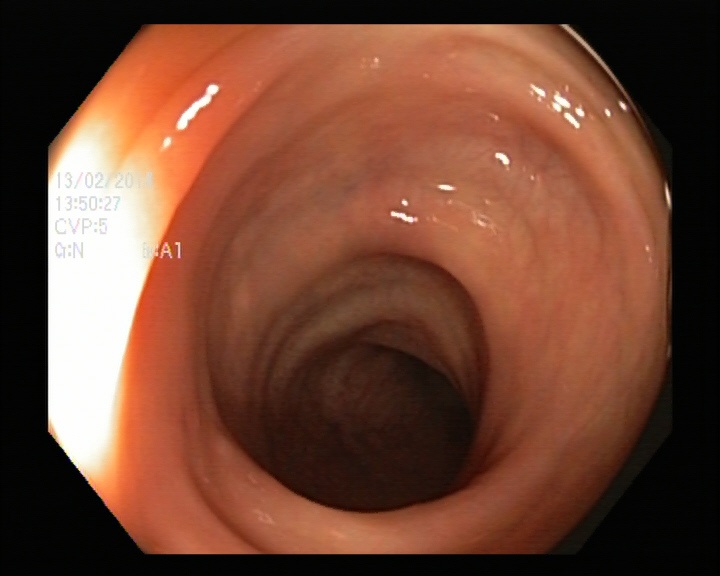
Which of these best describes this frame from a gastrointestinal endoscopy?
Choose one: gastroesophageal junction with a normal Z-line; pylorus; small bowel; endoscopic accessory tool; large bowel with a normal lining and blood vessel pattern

large bowel with a normal lining and blood vessel pattern